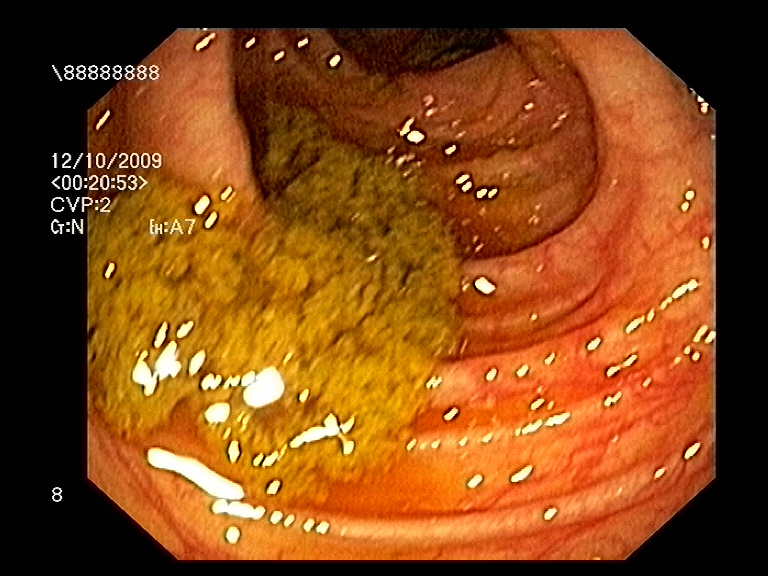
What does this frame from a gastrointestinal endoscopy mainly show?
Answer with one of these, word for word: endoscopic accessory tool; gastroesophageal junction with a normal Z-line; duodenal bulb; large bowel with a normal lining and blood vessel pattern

large bowel with a normal lining and blood vessel pattern